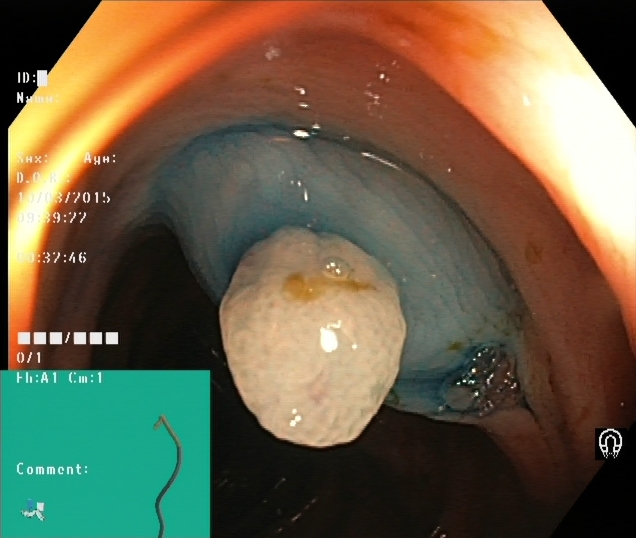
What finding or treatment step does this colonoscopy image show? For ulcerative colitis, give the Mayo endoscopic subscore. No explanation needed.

dyed and lifted polyp (pre-resection)